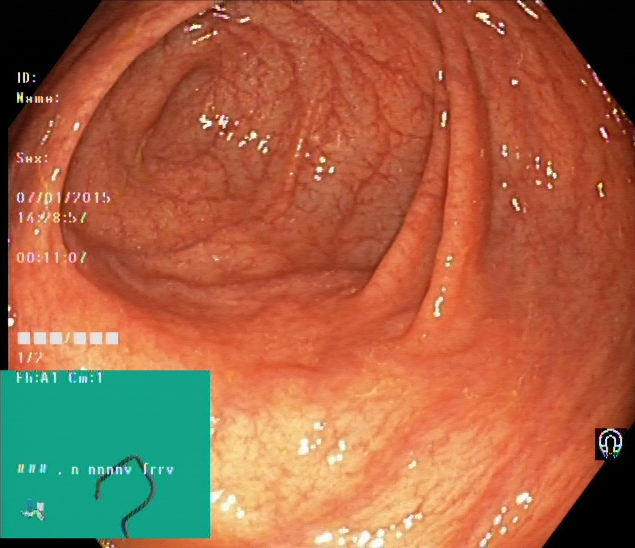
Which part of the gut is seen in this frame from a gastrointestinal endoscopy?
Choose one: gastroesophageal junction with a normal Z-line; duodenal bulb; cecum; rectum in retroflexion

cecum